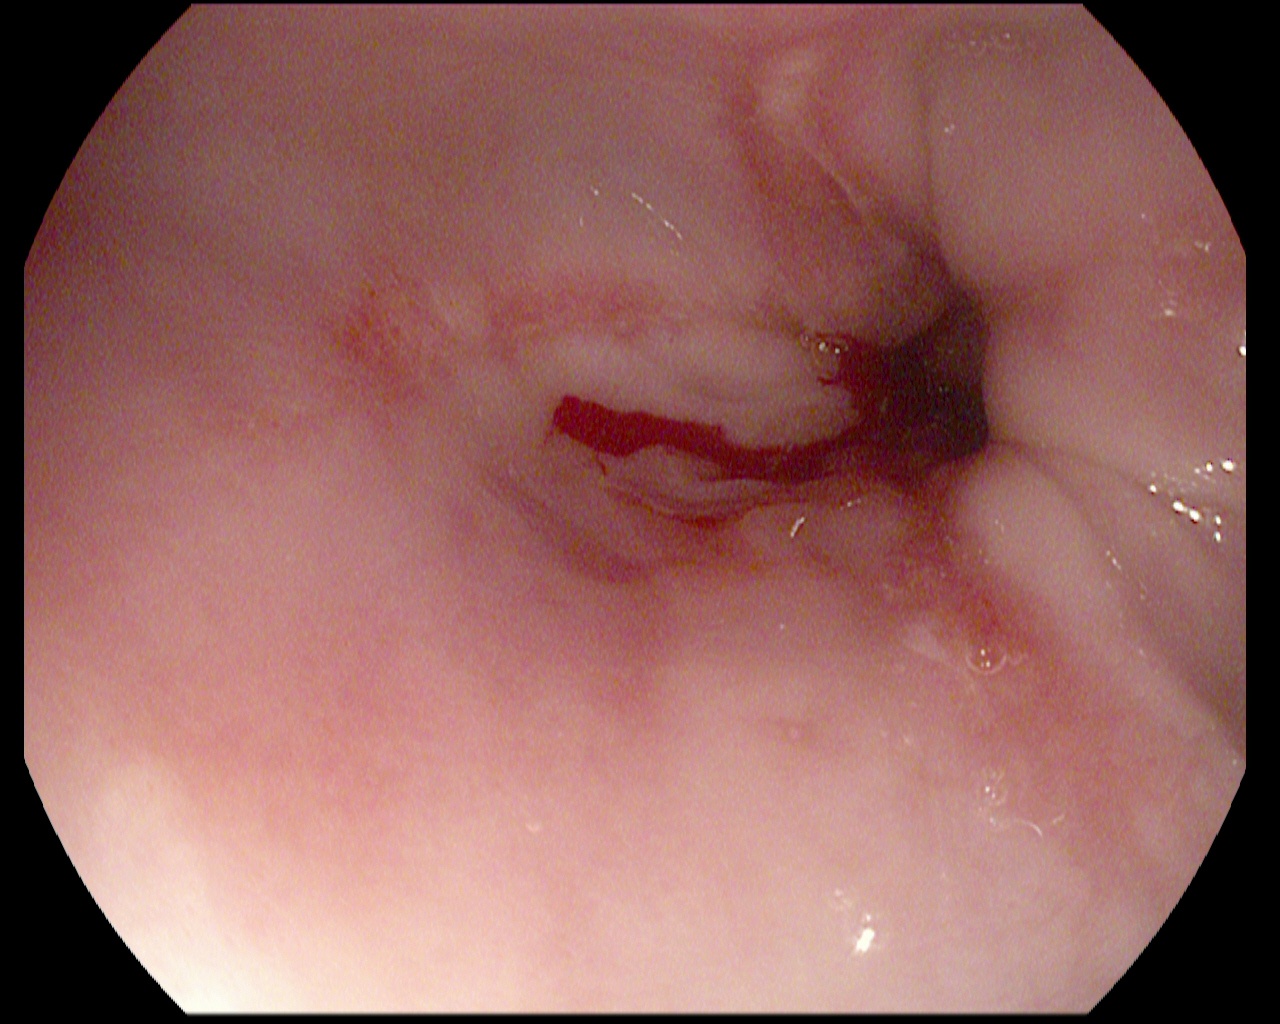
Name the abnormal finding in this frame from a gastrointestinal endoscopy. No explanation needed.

esophagitis